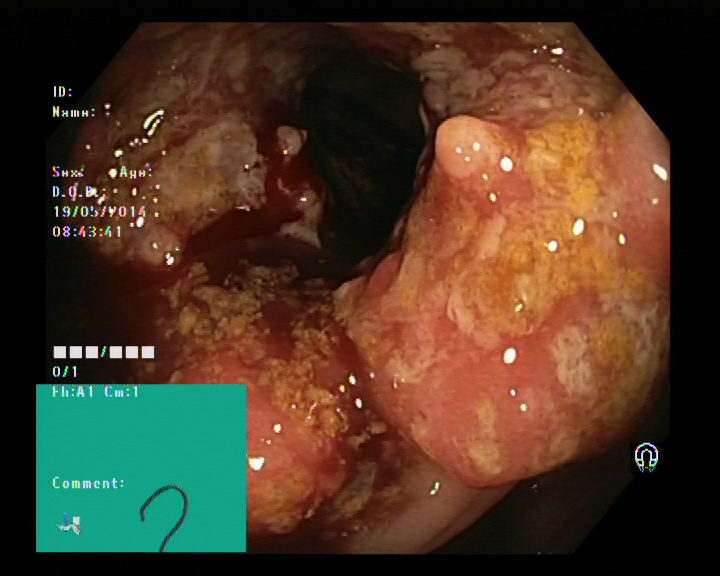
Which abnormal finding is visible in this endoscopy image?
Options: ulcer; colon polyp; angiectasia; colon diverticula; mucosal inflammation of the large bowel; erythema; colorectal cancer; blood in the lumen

colorectal cancer